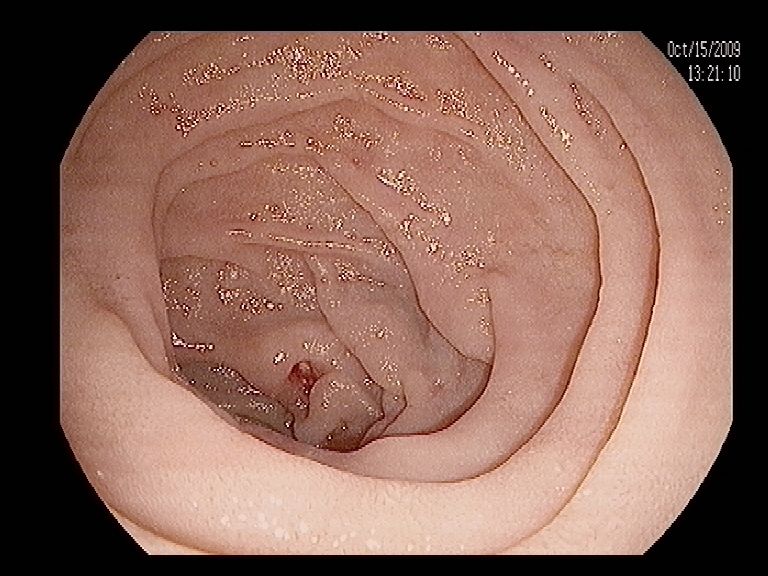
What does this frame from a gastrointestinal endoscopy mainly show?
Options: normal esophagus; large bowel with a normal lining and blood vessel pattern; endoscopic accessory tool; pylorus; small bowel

small bowel